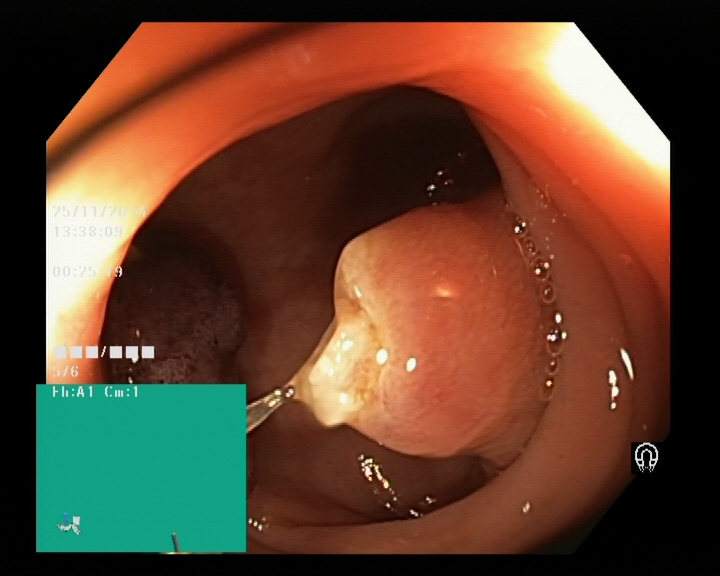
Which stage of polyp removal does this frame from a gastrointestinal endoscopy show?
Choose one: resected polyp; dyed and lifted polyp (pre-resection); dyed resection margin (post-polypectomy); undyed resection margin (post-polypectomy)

undyed resection margin (post-polypectomy)